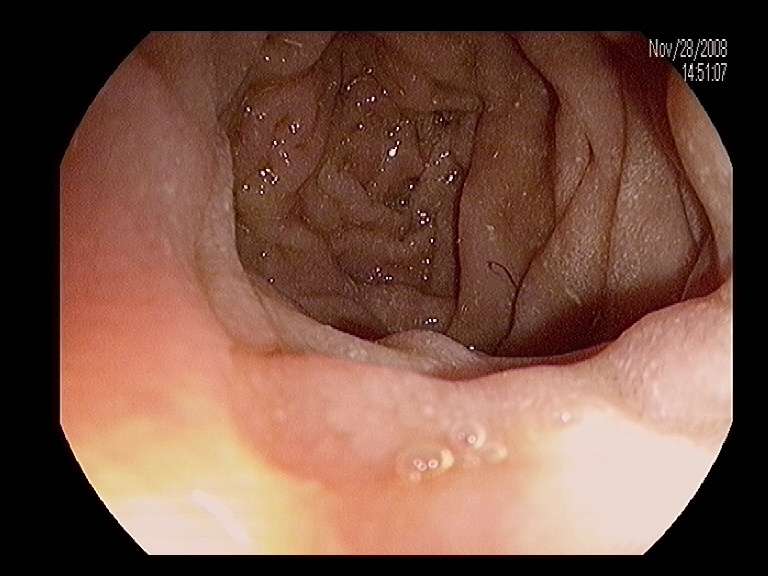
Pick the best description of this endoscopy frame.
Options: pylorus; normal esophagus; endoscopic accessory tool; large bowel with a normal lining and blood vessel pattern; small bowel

small bowel